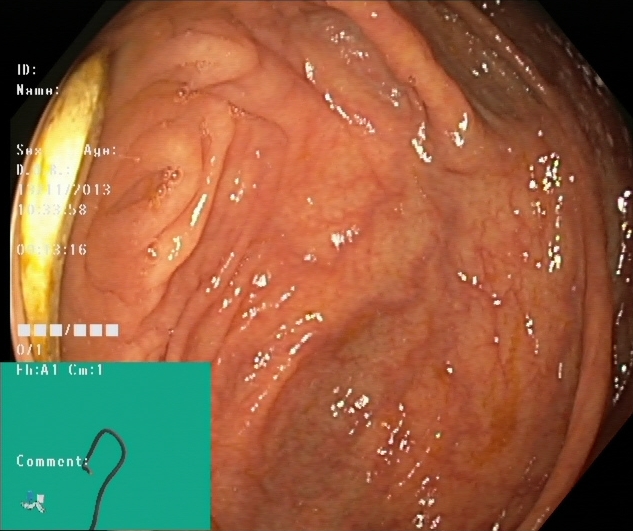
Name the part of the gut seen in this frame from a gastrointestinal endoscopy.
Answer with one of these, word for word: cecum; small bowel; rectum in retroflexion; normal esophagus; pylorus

cecum